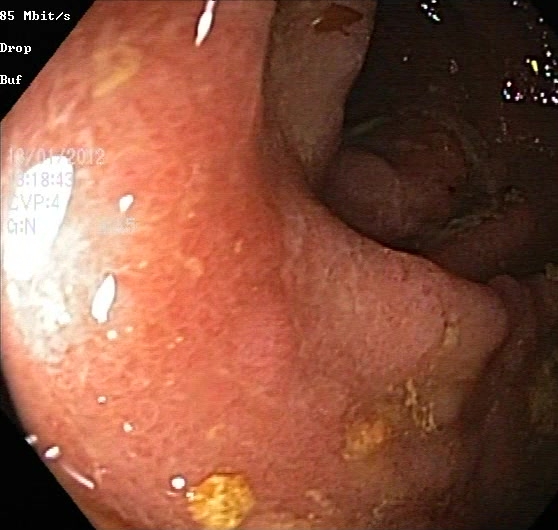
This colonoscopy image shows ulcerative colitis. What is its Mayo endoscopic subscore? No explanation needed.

ulcerative colitis, Mayo endoscopic subscore 2